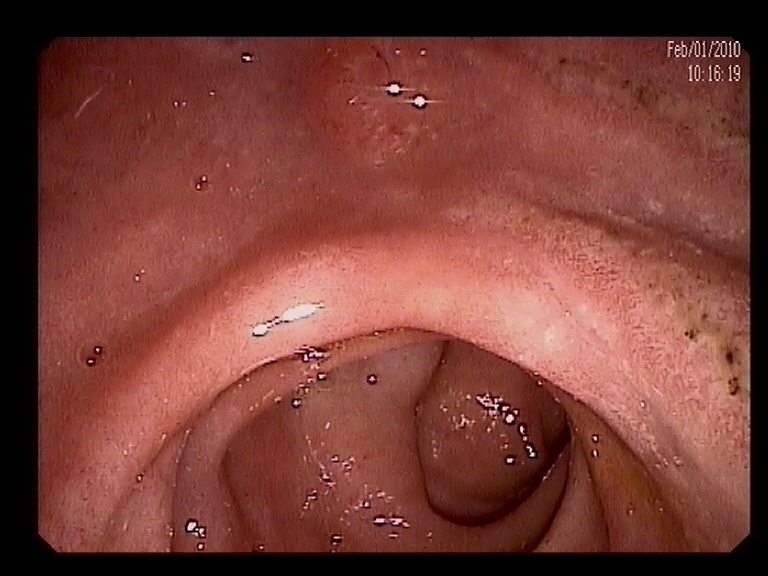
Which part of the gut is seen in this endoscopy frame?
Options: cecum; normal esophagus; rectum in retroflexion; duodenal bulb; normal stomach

normal stomach